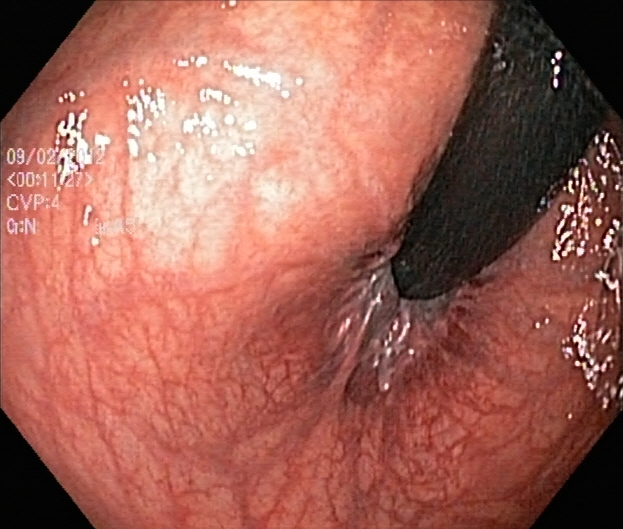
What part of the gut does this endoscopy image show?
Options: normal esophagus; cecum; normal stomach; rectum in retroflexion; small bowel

rectum in retroflexion